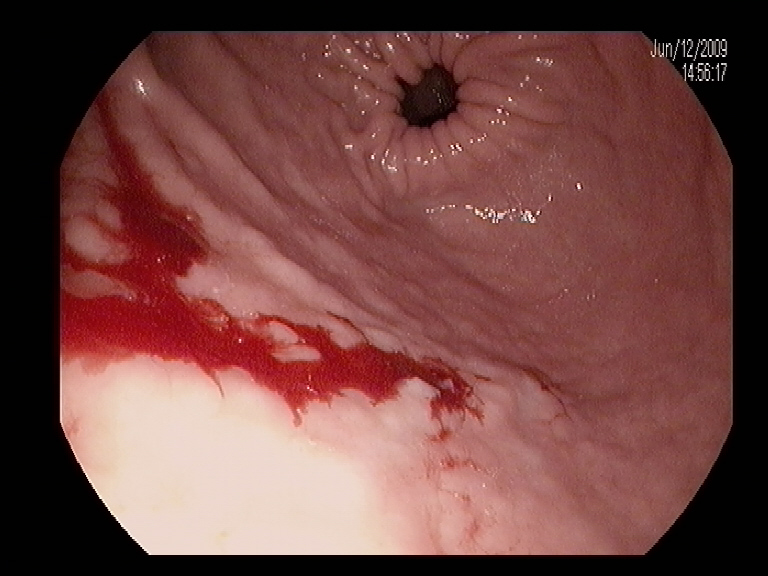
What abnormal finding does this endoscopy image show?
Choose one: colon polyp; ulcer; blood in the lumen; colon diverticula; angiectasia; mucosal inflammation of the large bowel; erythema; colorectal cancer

blood in the lumen